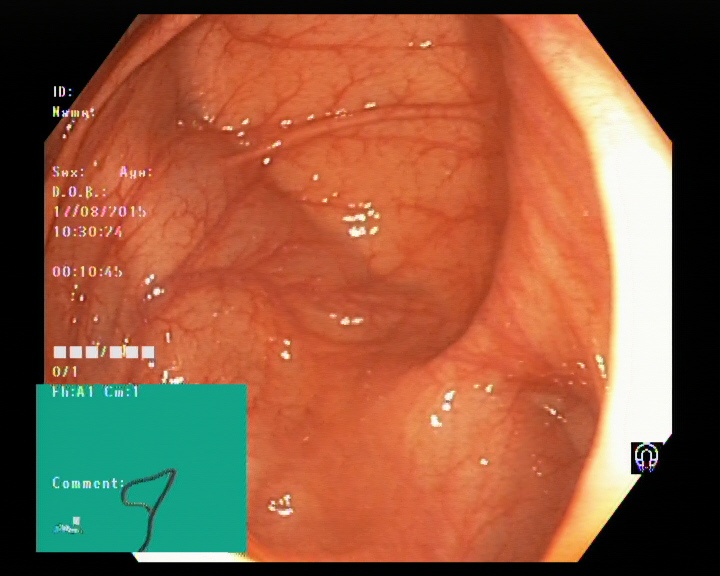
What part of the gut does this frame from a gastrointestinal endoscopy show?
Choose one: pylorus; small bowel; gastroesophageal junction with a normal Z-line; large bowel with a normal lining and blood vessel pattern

large bowel with a normal lining and blood vessel pattern